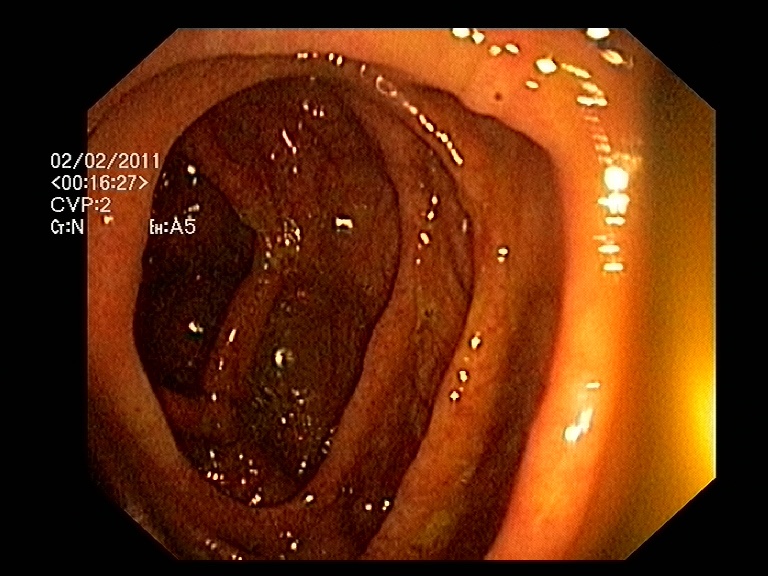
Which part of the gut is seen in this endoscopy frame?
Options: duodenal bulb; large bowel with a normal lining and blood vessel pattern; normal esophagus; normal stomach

large bowel with a normal lining and blood vessel pattern